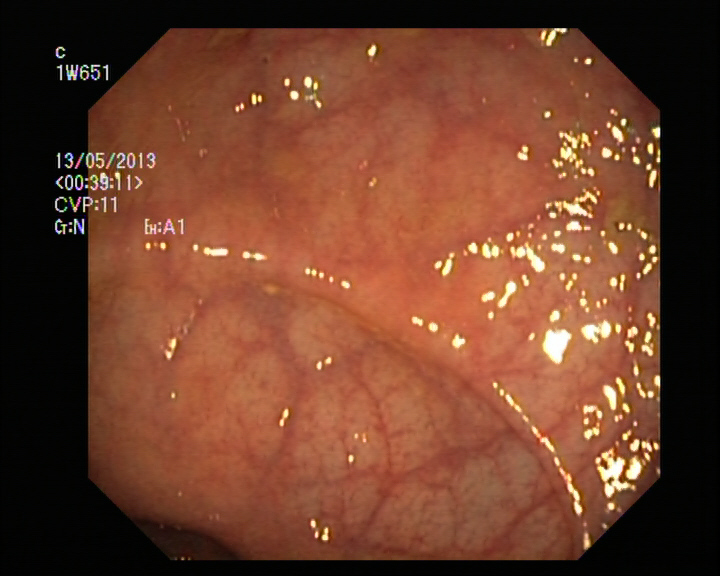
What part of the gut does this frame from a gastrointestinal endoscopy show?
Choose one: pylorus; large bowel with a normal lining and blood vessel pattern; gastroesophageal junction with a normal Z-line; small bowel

large bowel with a normal lining and blood vessel pattern